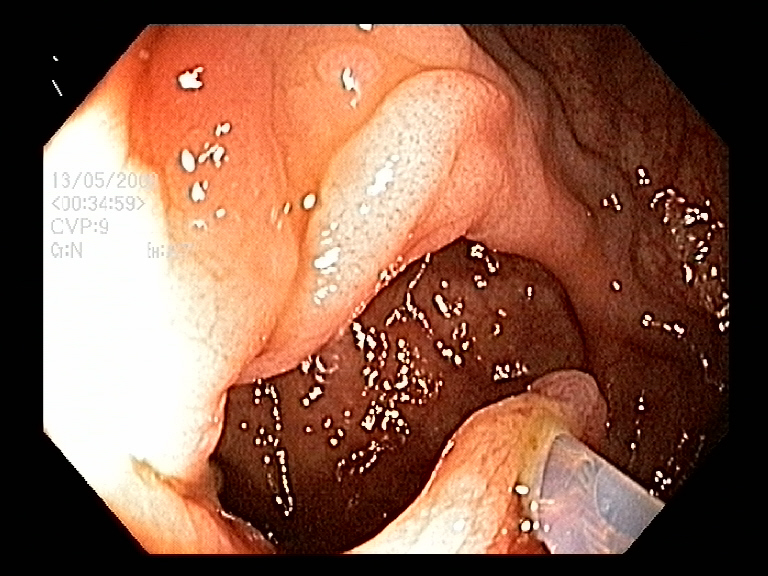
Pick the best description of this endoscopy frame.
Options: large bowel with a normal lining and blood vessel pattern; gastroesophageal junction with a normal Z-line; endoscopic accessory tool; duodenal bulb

endoscopic accessory tool